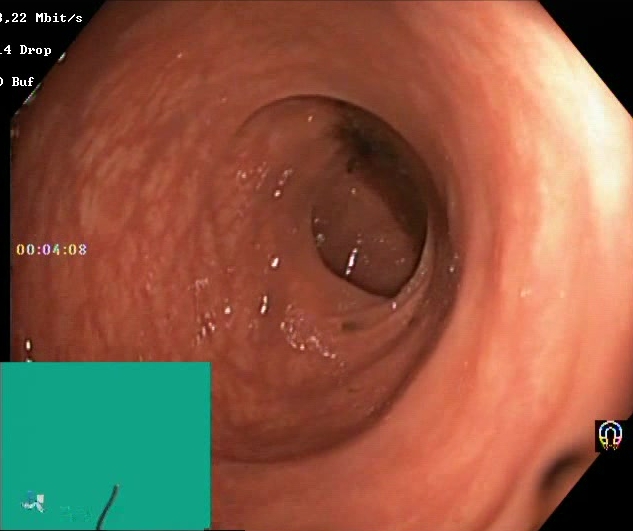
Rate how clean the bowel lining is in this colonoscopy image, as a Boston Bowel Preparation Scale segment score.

Boston Bowel Preparation Scale score 0–1 (inadequate preparation)